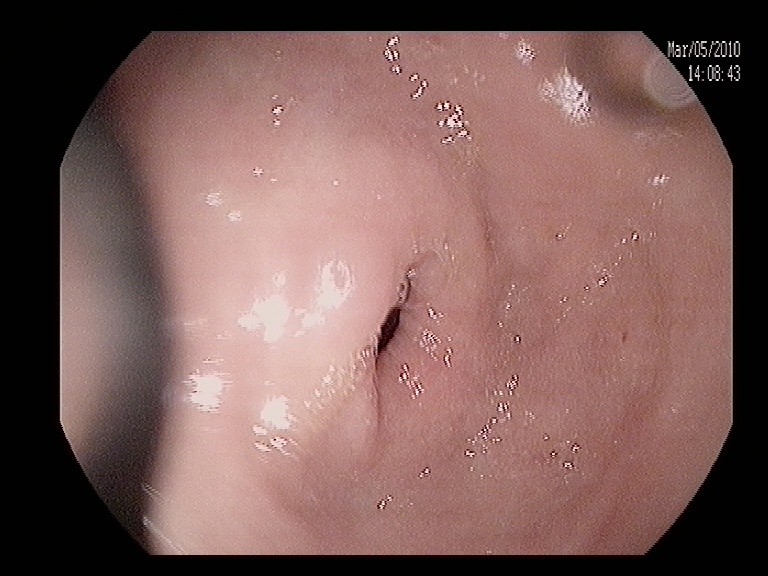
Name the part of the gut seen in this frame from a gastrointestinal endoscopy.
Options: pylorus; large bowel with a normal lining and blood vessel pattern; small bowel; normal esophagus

pylorus